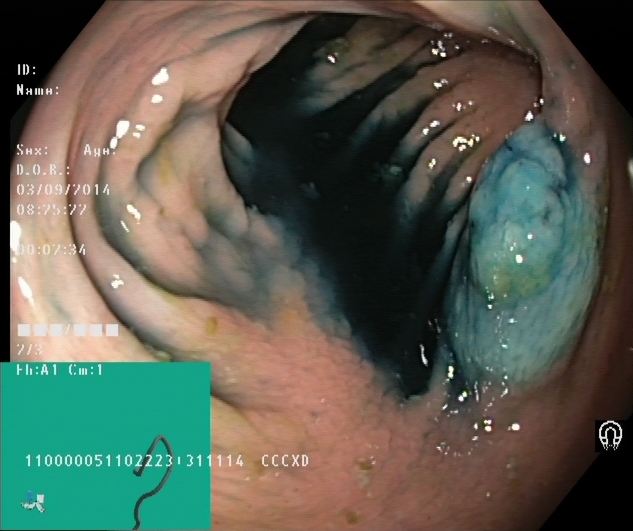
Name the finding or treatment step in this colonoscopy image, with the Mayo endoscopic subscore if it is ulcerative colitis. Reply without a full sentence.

dyed and lifted polyp (pre-resection)